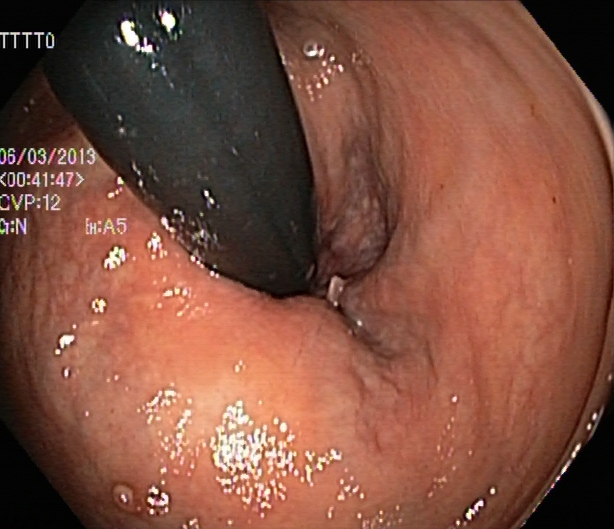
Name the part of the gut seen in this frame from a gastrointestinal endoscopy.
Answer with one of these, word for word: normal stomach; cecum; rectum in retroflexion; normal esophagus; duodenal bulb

rectum in retroflexion